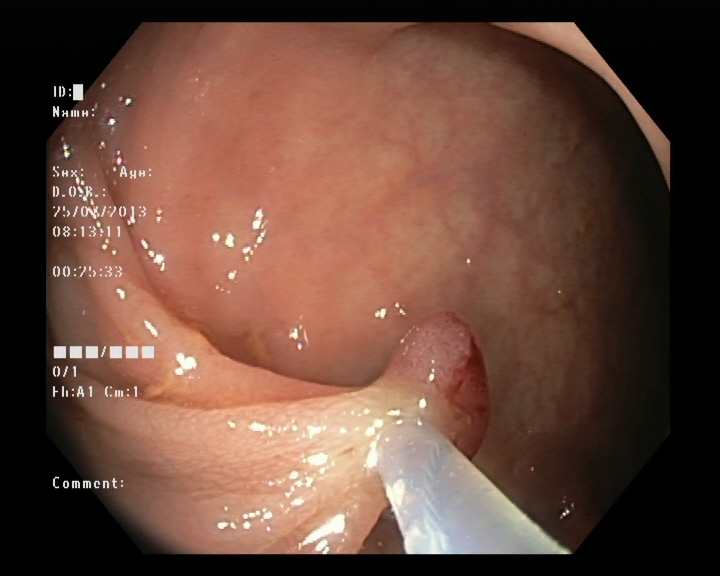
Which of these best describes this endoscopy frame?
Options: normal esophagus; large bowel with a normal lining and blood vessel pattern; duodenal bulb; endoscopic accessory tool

endoscopic accessory tool